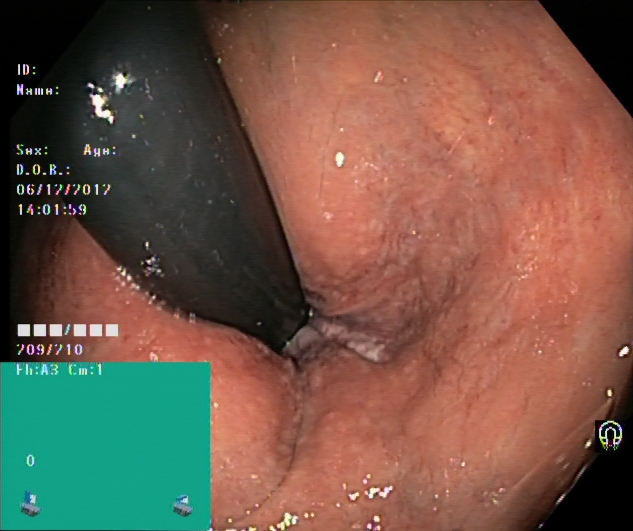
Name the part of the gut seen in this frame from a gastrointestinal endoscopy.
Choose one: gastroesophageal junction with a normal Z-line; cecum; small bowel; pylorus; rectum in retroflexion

rectum in retroflexion